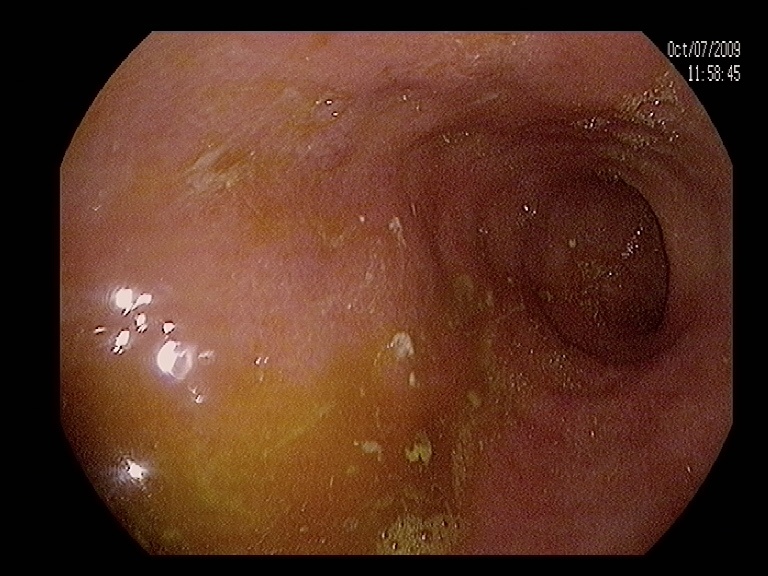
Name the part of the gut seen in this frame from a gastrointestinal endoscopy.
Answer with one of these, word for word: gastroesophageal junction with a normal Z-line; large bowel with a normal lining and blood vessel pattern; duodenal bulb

duodenal bulb